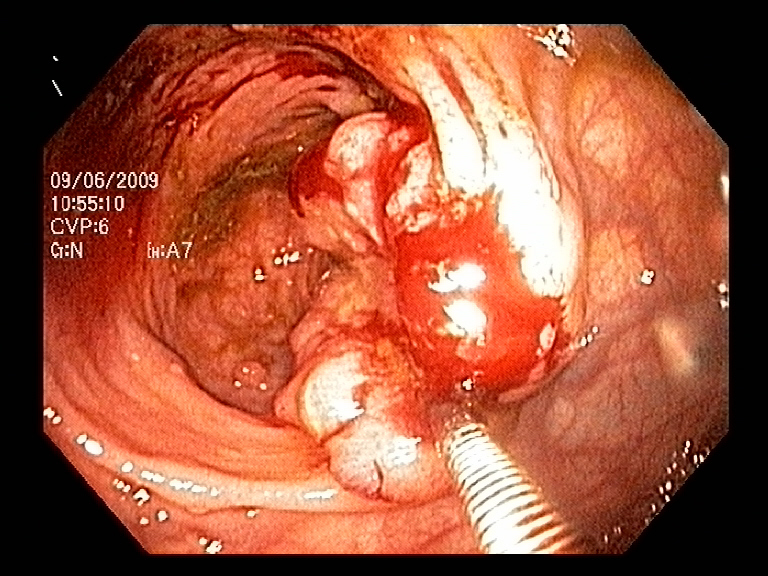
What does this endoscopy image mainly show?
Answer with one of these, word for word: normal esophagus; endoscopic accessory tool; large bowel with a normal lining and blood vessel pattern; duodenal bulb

endoscopic accessory tool